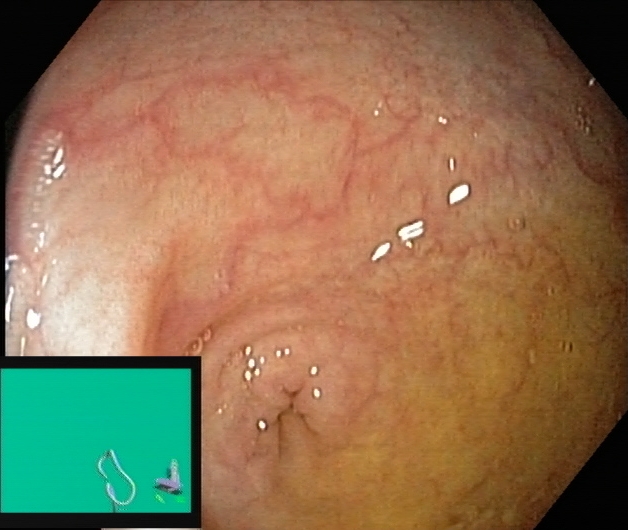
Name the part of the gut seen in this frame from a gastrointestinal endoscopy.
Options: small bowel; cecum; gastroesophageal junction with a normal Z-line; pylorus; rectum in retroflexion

cecum